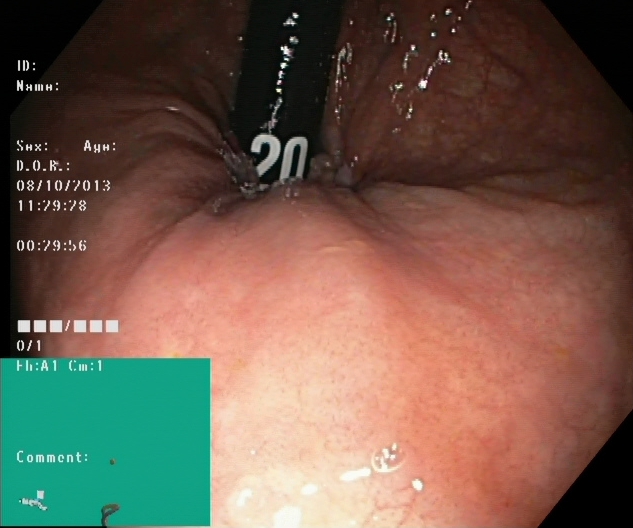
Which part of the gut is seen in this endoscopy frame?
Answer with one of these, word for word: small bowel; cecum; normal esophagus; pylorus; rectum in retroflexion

rectum in retroflexion